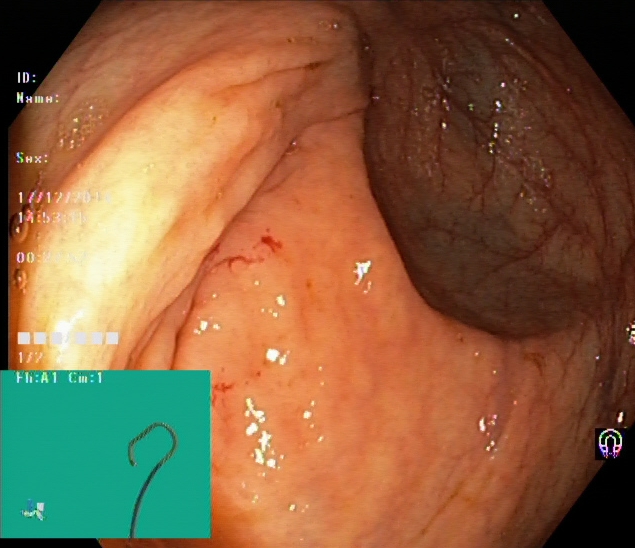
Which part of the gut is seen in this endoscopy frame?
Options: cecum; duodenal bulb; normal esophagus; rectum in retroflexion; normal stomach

cecum